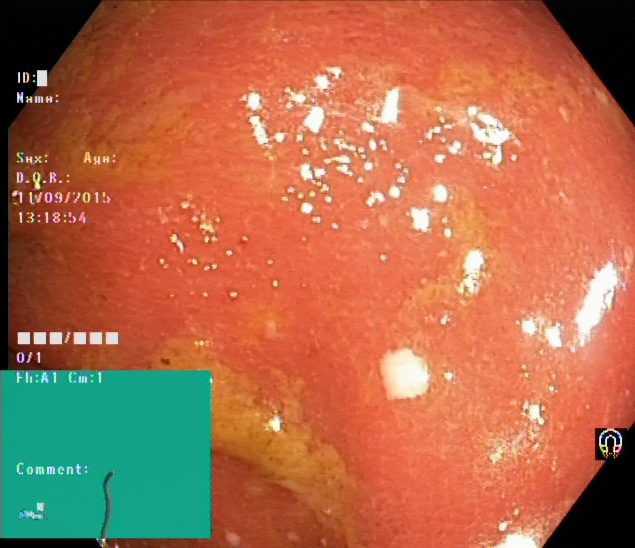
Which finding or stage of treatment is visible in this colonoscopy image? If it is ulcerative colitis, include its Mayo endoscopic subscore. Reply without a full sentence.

ulcerative colitis, Mayo endoscopic subscore 2